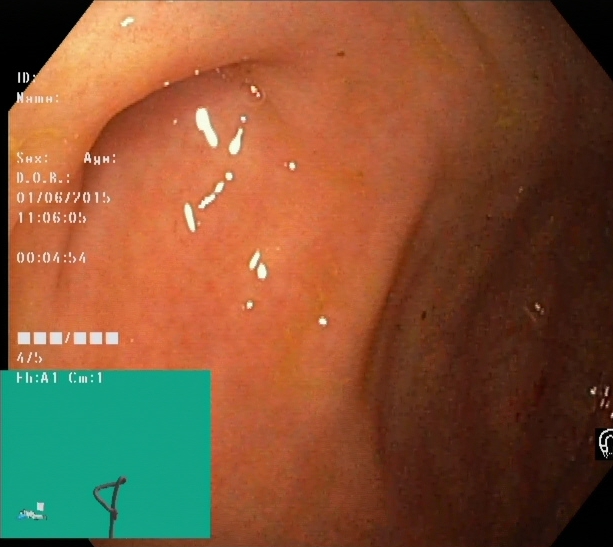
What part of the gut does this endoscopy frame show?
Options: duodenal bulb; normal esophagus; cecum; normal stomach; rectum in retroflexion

cecum